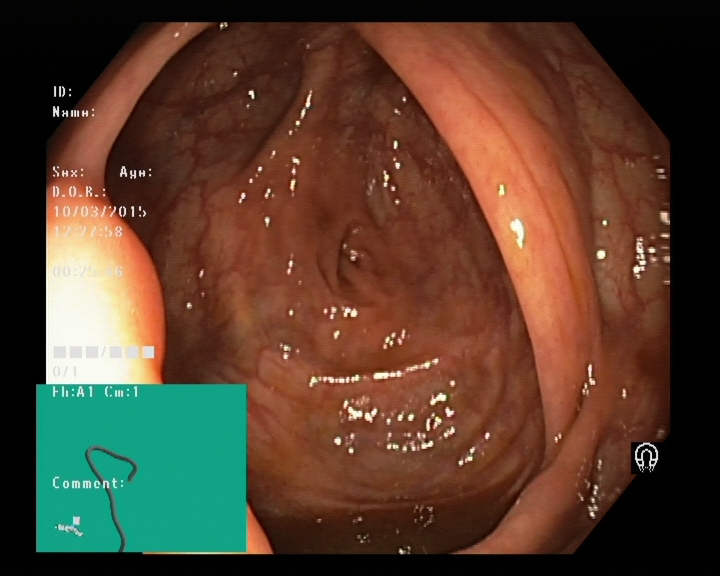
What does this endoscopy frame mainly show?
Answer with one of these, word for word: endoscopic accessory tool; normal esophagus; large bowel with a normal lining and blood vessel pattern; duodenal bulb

large bowel with a normal lining and blood vessel pattern